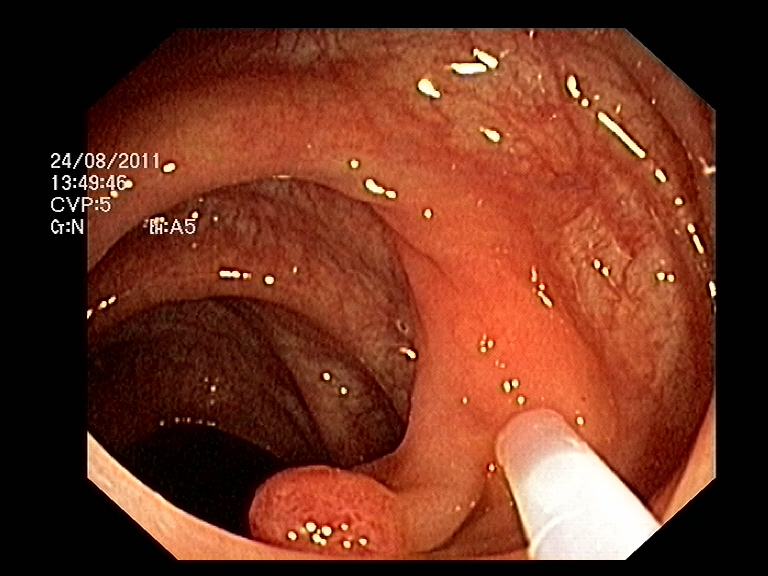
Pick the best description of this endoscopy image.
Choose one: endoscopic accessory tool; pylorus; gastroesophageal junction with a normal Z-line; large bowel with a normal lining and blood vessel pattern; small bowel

endoscopic accessory tool